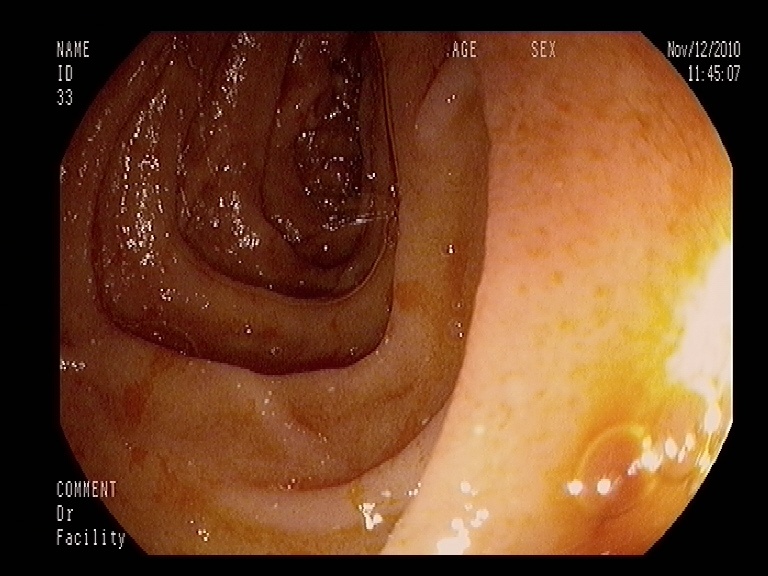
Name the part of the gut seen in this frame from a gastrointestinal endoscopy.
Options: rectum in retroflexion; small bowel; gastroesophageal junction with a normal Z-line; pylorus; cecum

small bowel